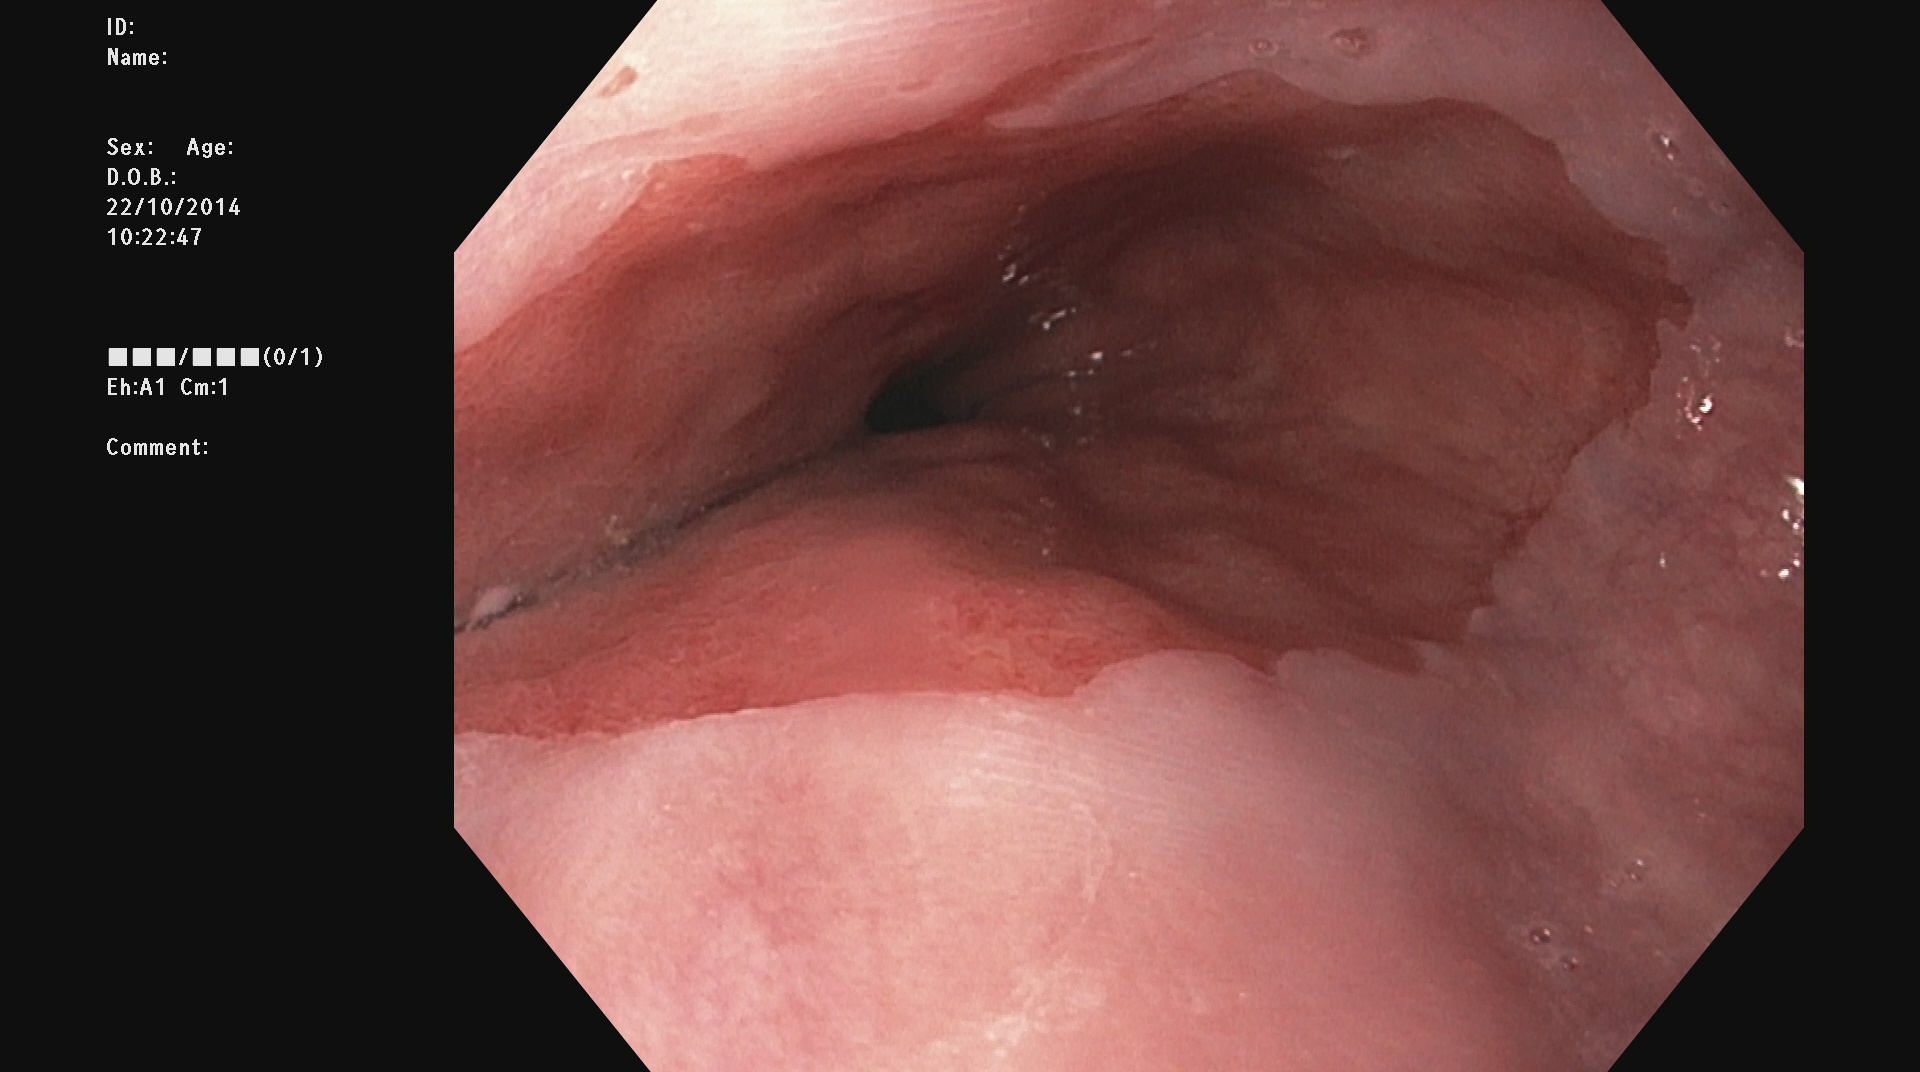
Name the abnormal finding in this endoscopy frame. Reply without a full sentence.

Barrett's esophagus